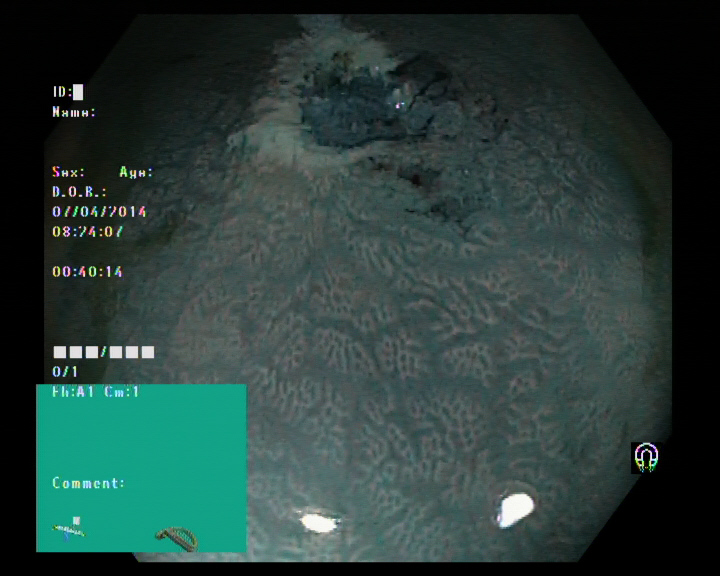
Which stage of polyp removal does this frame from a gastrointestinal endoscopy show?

dyed resection margin (post-polypectomy)